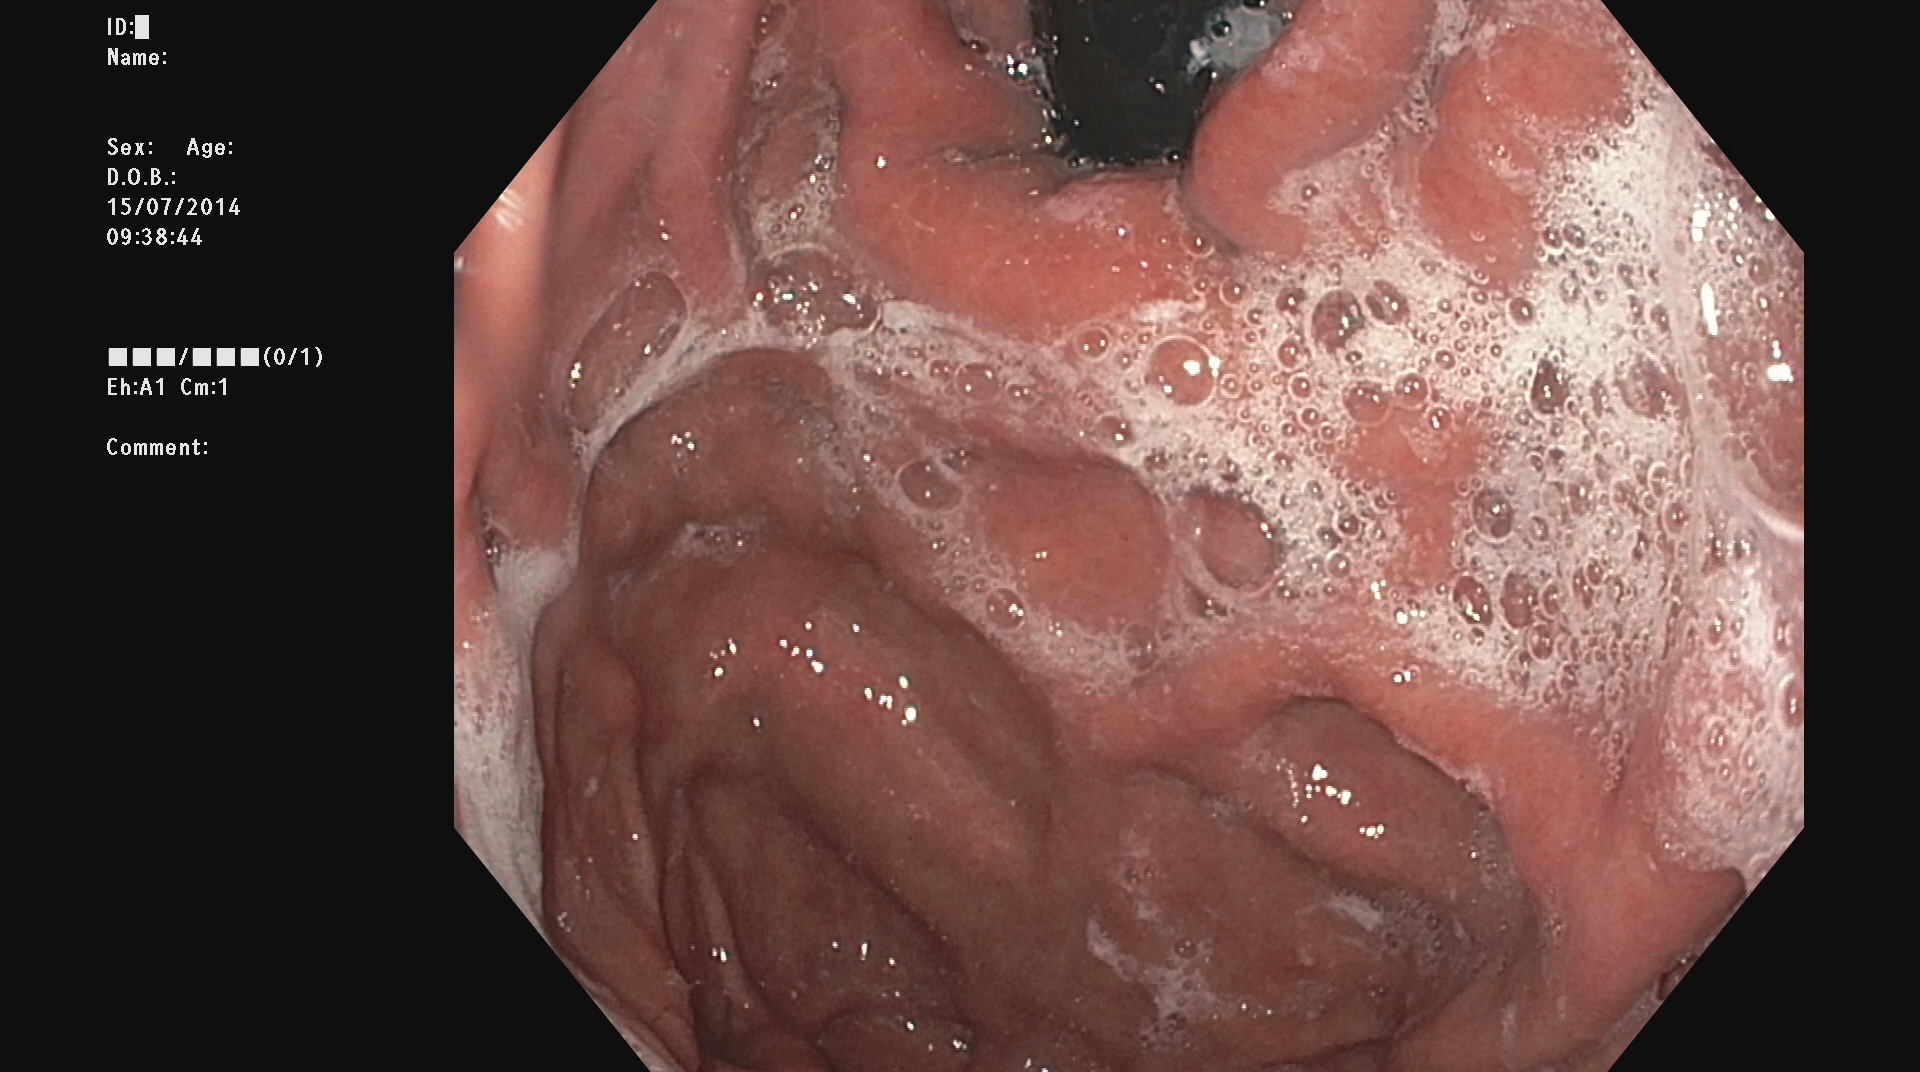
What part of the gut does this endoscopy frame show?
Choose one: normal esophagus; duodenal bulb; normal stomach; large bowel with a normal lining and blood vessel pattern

normal stomach